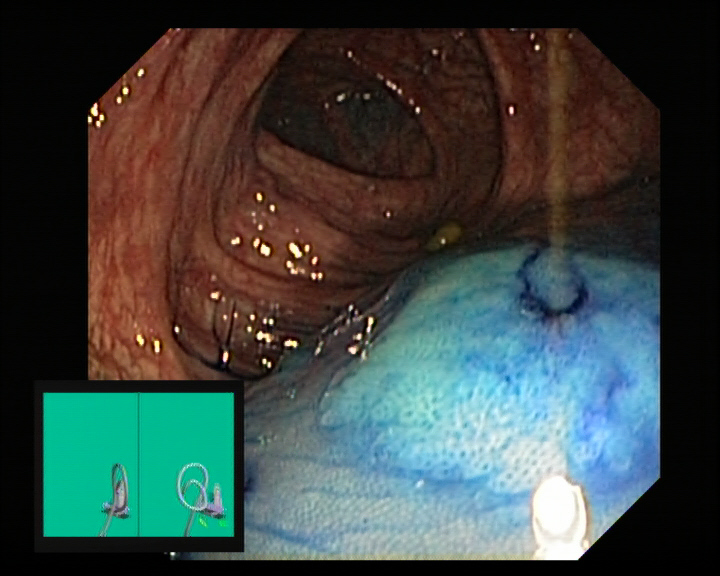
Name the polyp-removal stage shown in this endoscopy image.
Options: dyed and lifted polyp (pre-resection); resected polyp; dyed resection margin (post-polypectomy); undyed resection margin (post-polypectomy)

dyed and lifted polyp (pre-resection)